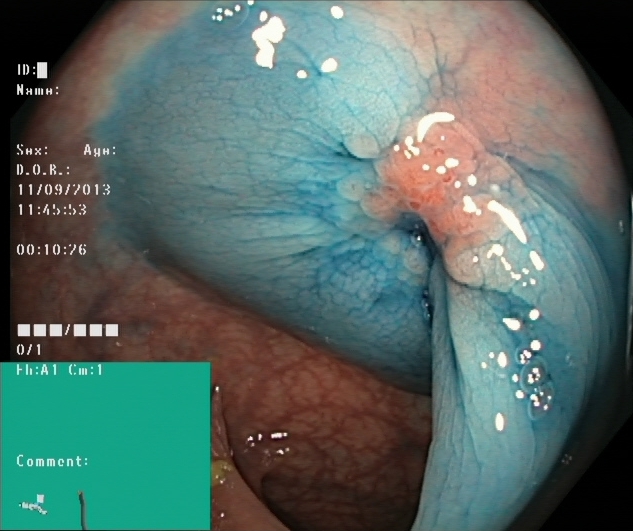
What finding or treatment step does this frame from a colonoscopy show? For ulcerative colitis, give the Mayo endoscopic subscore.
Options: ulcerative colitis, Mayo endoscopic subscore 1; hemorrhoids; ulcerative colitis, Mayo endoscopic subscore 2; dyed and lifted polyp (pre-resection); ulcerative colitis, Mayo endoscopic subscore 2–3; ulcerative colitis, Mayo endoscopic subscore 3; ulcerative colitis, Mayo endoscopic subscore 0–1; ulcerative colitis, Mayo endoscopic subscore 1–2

dyed and lifted polyp (pre-resection)